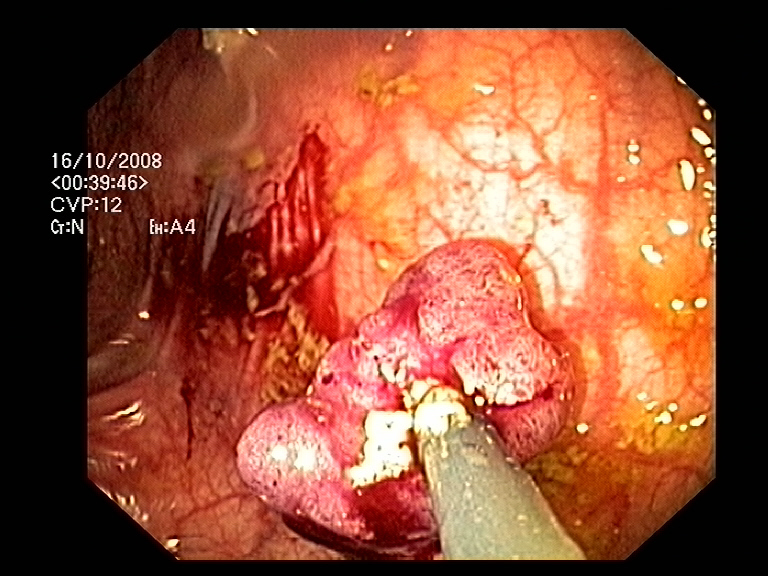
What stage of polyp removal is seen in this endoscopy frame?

resected polyp